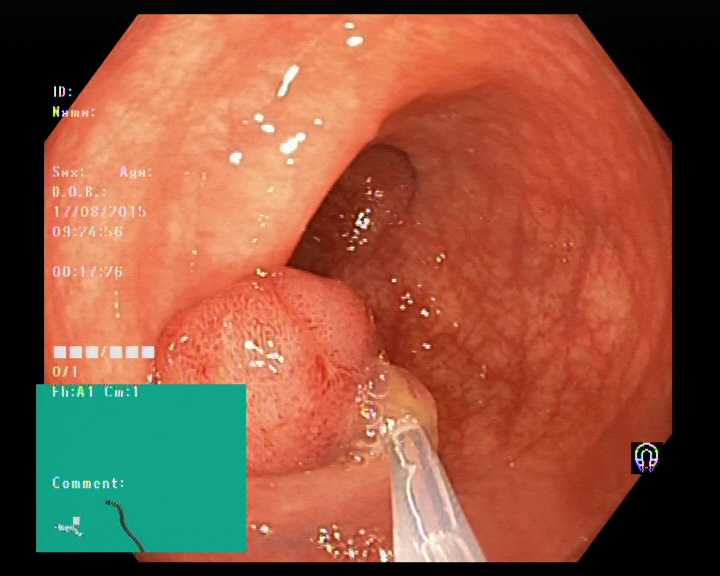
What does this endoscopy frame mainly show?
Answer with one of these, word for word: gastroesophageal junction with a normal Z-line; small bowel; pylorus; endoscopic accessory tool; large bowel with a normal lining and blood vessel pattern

endoscopic accessory tool